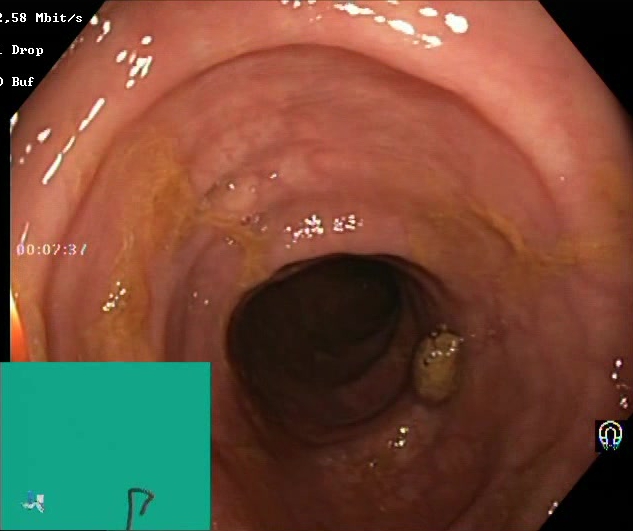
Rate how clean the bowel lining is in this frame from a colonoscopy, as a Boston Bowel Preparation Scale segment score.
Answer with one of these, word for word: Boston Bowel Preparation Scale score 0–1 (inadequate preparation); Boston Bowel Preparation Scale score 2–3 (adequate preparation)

Boston Bowel Preparation Scale score 2–3 (adequate preparation)